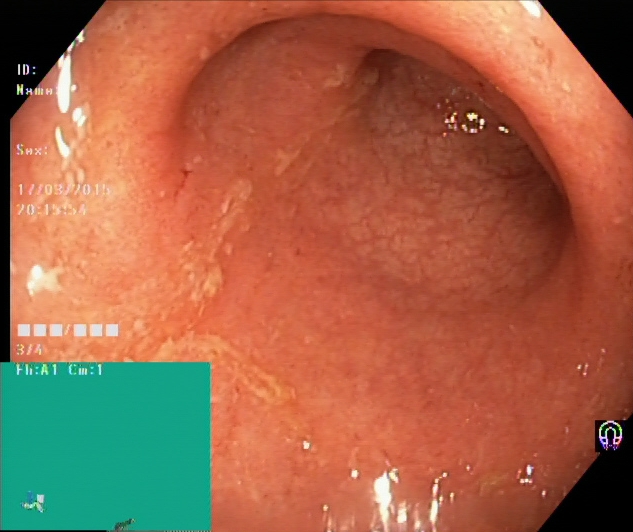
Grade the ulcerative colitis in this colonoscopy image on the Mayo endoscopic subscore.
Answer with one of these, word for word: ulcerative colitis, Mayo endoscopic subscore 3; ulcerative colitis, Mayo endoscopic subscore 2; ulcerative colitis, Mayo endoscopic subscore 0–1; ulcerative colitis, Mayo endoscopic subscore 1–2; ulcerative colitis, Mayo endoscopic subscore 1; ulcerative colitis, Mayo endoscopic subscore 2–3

ulcerative colitis, Mayo endoscopic subscore 1